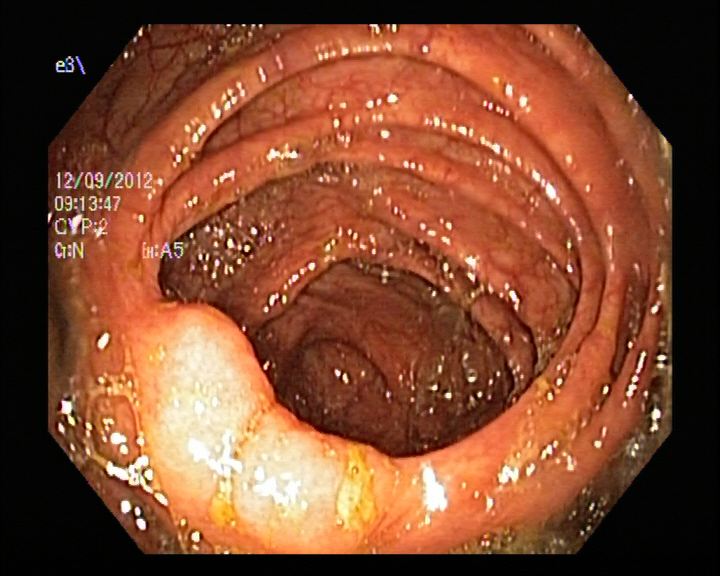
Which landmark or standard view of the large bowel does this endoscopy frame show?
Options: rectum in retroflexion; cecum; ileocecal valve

ileocecal valve